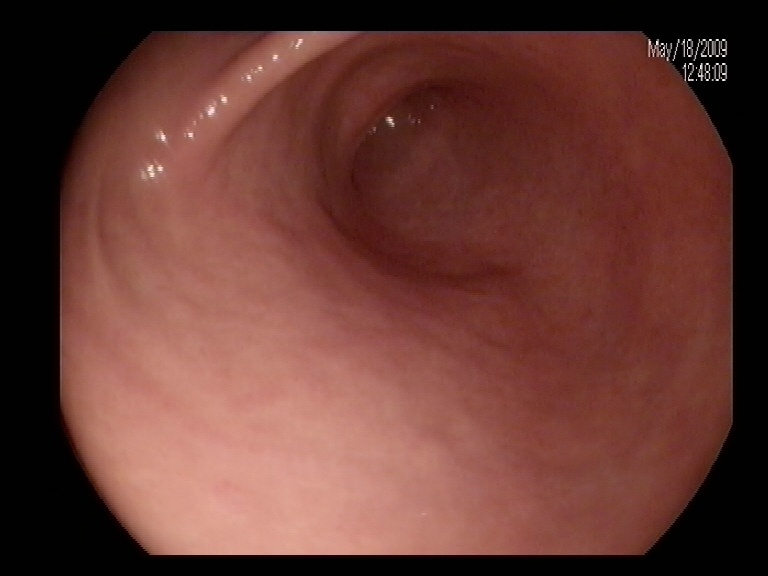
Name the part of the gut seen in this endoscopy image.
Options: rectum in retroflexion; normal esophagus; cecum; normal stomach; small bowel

normal stomach